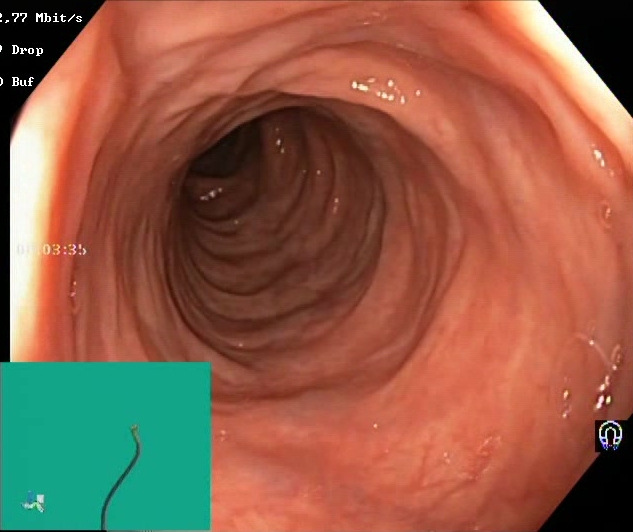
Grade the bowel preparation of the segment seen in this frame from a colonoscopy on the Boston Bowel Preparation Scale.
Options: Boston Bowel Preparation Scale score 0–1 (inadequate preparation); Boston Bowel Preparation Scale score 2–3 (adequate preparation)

Boston Bowel Preparation Scale score 2–3 (adequate preparation)